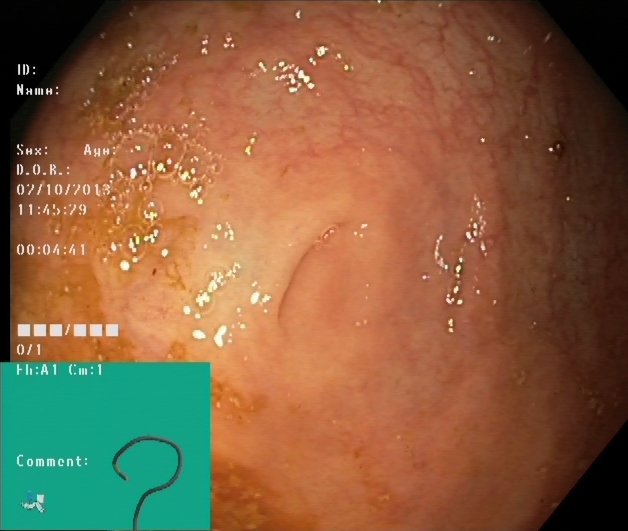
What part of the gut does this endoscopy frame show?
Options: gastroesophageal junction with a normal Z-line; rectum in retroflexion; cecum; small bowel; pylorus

cecum